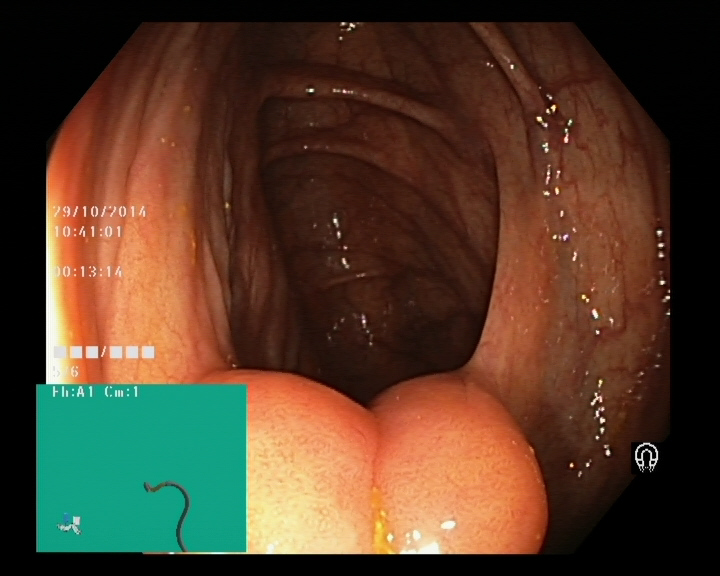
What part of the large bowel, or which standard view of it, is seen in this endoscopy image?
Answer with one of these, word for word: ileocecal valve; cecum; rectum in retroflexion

ileocecal valve